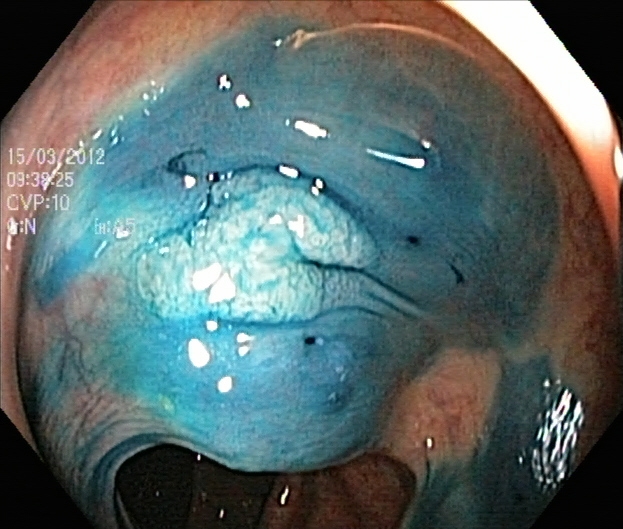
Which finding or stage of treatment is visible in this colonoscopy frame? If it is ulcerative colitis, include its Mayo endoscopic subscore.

dyed and lifted polyp (pre-resection)